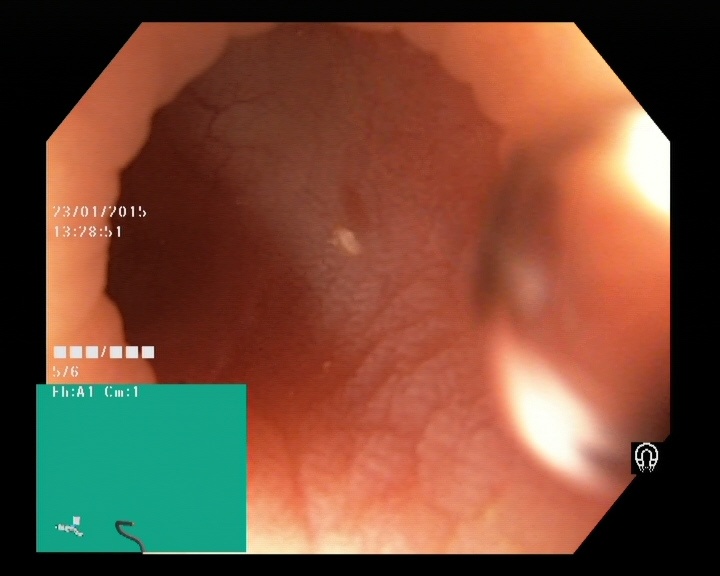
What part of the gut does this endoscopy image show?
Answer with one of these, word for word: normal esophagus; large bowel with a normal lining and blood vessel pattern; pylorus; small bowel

large bowel with a normal lining and blood vessel pattern